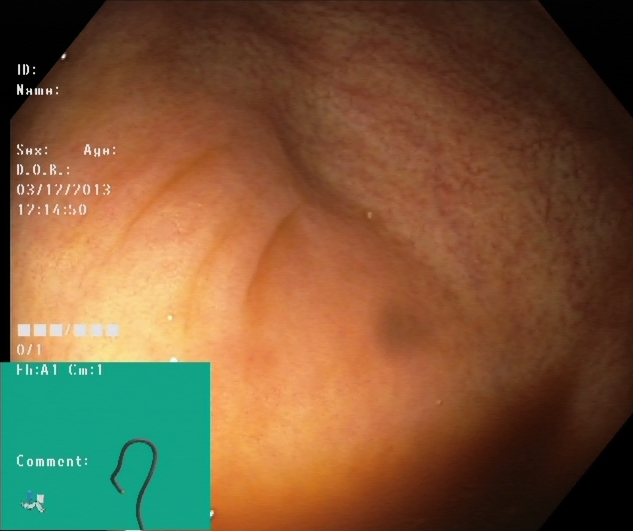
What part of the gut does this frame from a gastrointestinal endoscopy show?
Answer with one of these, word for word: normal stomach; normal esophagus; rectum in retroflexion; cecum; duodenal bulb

cecum